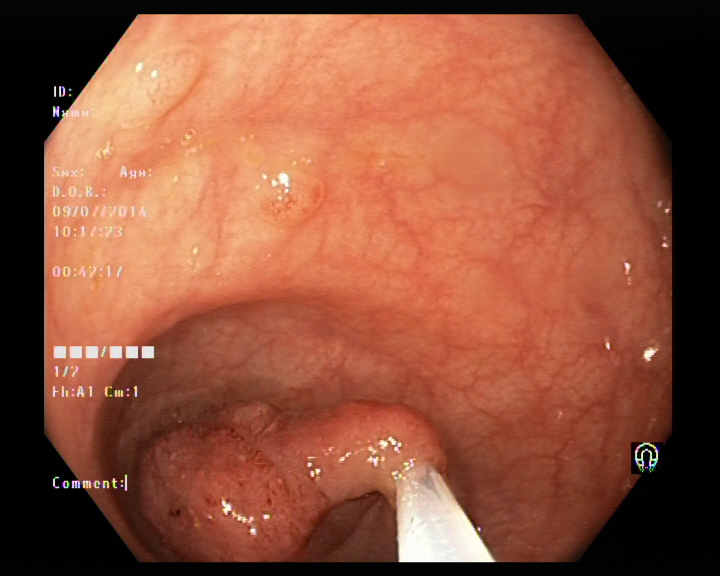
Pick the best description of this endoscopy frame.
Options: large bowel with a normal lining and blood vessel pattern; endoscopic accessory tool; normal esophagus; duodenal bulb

endoscopic accessory tool